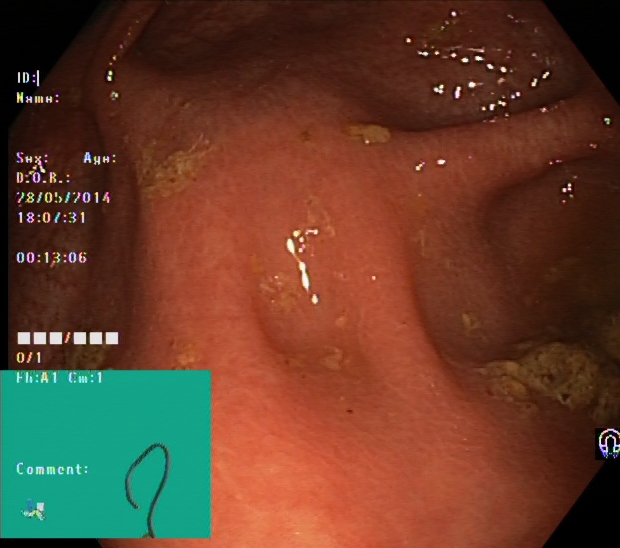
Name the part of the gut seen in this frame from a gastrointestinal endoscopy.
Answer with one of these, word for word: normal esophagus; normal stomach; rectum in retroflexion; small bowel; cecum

cecum